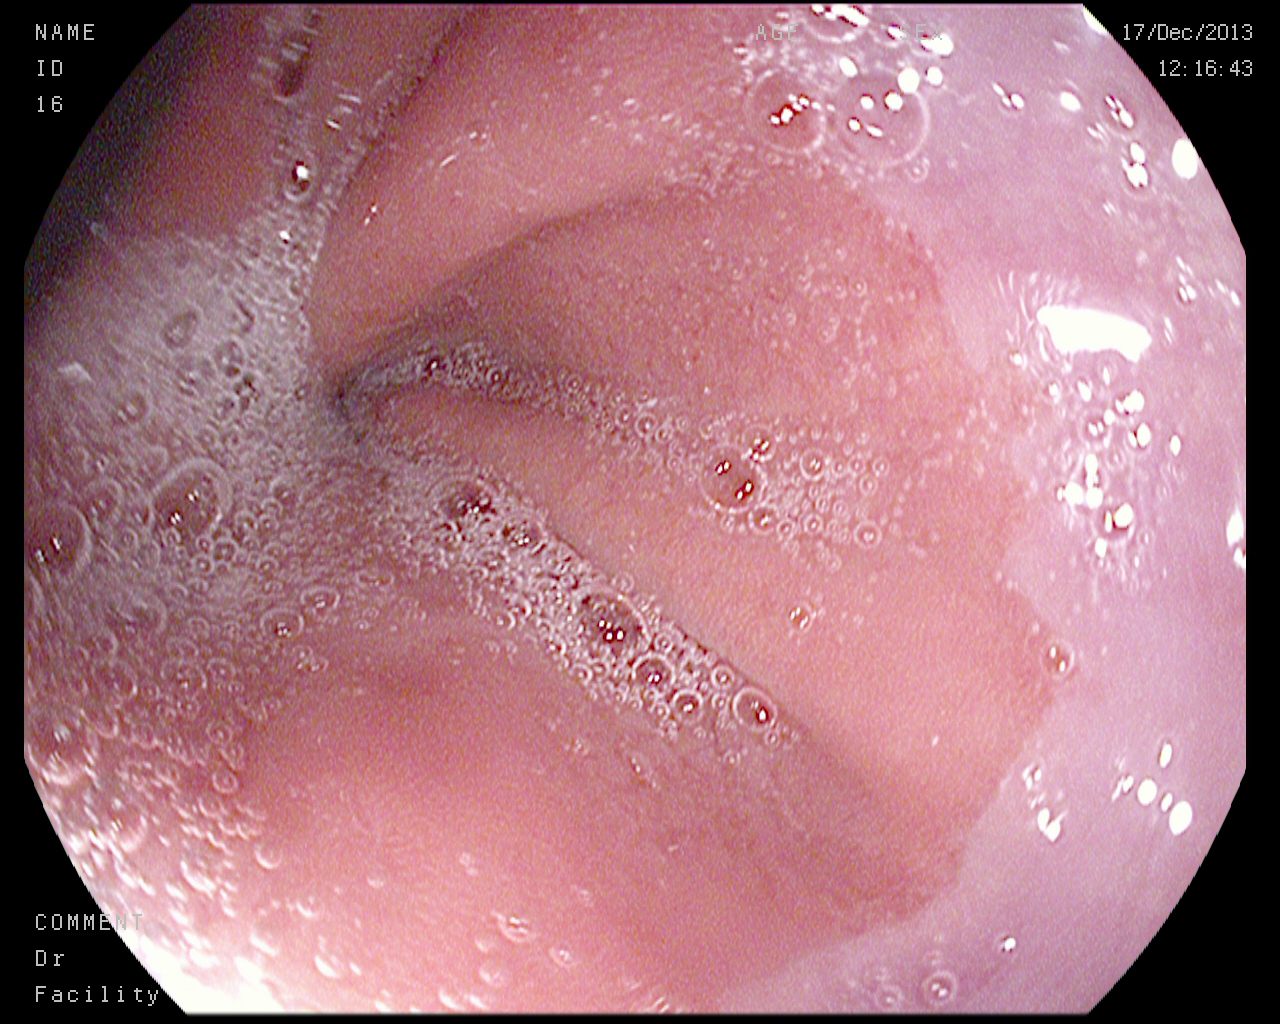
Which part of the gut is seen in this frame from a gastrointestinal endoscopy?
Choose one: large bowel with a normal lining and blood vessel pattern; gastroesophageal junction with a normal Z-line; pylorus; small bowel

gastroesophageal junction with a normal Z-line